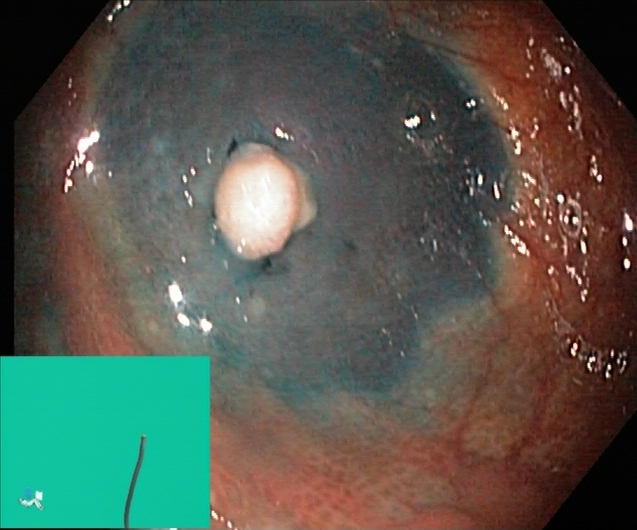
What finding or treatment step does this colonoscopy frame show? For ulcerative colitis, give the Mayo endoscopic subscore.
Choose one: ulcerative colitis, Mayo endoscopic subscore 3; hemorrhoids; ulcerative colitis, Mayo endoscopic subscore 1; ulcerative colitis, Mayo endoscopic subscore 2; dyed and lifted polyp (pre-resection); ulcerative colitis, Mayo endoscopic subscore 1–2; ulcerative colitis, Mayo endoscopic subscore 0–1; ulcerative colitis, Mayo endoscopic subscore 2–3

dyed and lifted polyp (pre-resection)